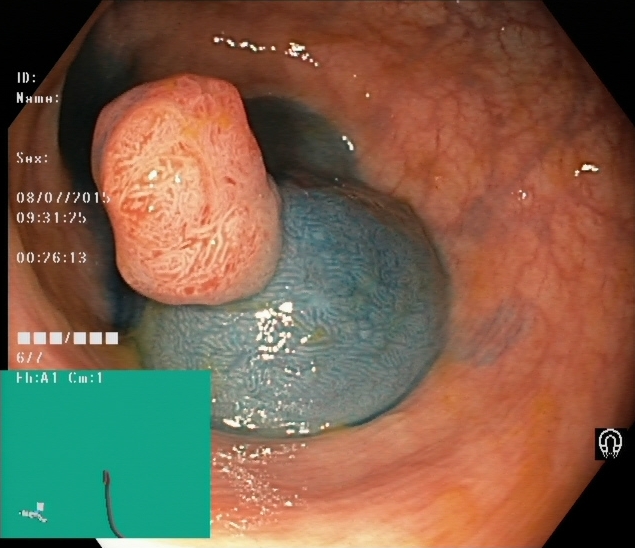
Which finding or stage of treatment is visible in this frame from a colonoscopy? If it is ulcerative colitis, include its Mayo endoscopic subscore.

dyed and lifted polyp (pre-resection)